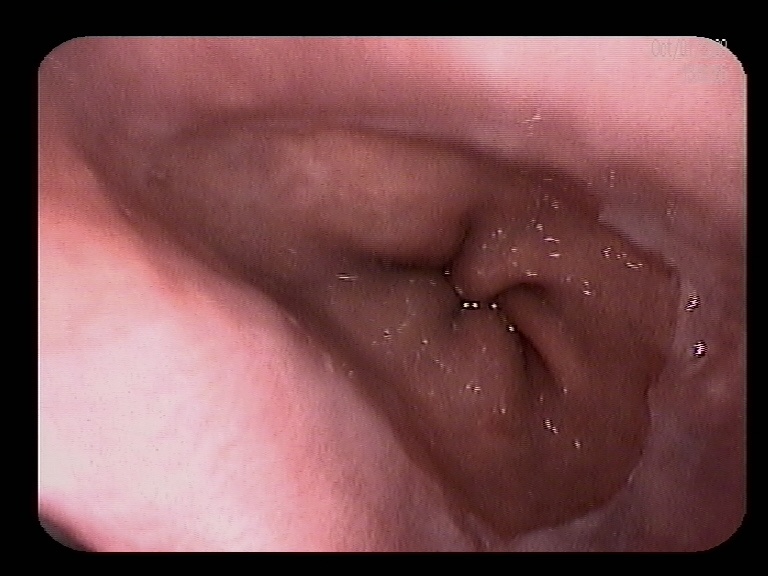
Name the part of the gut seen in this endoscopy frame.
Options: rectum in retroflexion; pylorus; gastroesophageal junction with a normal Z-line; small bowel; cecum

gastroesophageal junction with a normal Z-line